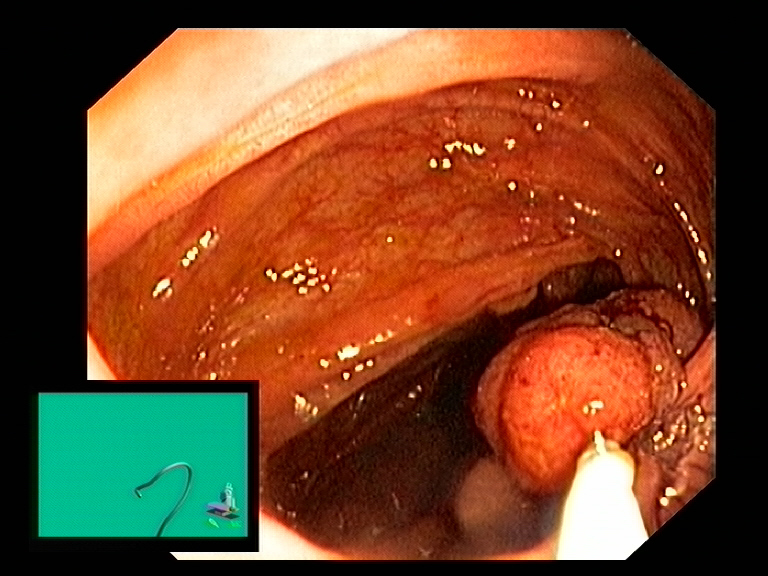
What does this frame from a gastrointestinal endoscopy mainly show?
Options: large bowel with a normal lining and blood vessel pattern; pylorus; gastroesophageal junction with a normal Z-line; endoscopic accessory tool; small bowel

endoscopic accessory tool